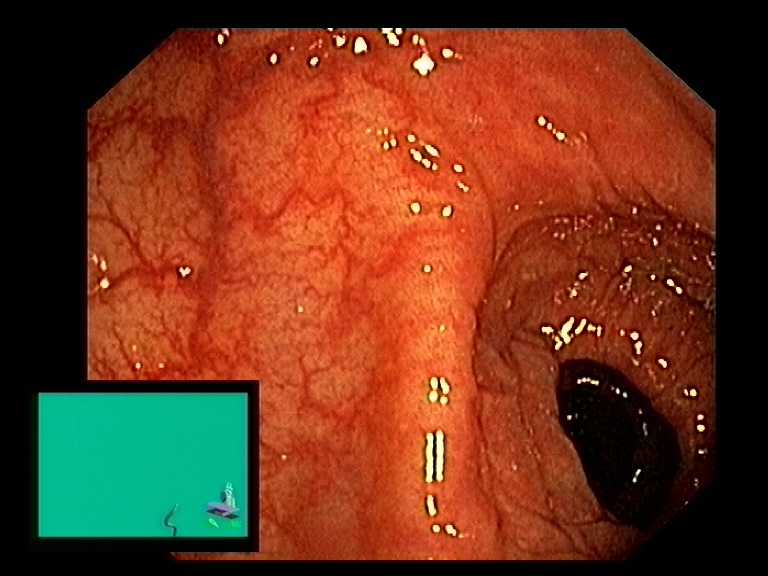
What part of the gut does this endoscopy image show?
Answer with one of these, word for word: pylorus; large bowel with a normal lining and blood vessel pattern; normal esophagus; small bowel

large bowel with a normal lining and blood vessel pattern